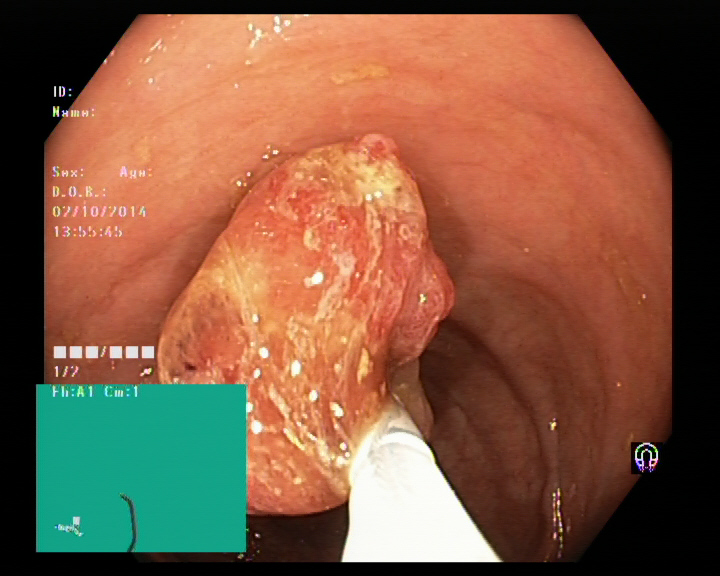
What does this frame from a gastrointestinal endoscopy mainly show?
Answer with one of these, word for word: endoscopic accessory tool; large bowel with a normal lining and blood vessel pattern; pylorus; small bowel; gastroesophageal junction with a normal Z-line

endoscopic accessory tool